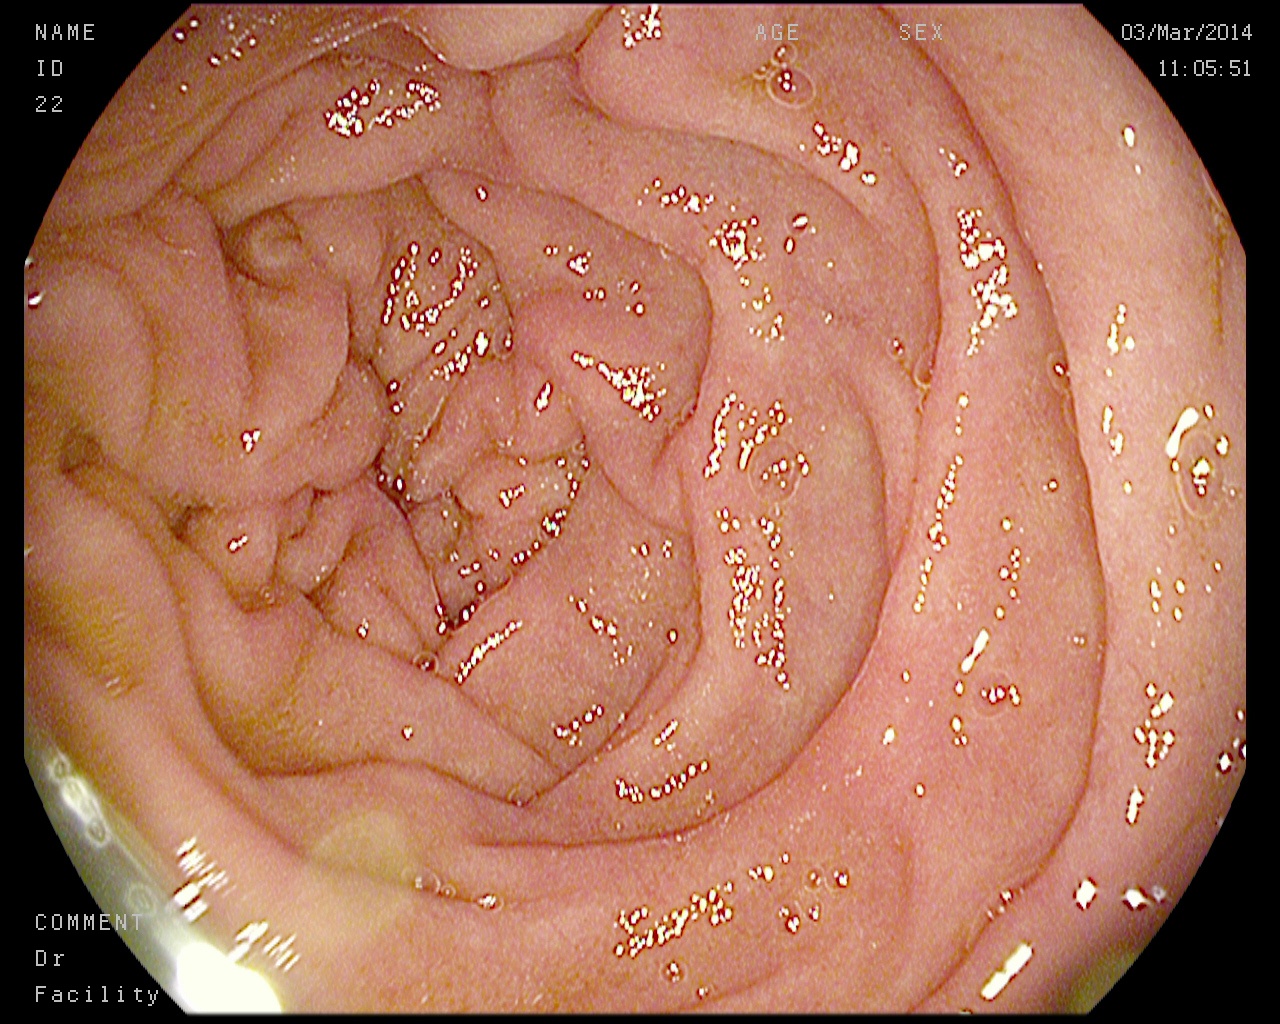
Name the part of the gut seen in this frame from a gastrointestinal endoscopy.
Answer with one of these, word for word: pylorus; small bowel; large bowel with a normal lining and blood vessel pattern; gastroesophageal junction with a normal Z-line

small bowel